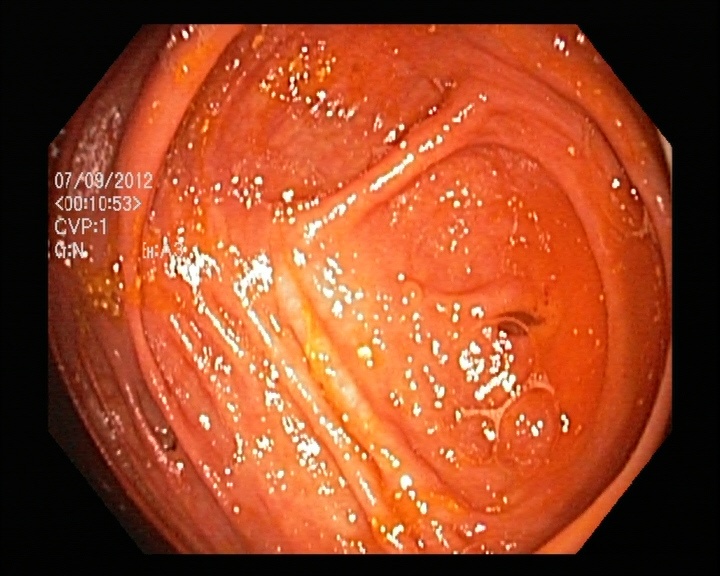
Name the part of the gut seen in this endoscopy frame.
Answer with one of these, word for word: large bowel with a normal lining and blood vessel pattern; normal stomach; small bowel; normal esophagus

large bowel with a normal lining and blood vessel pattern